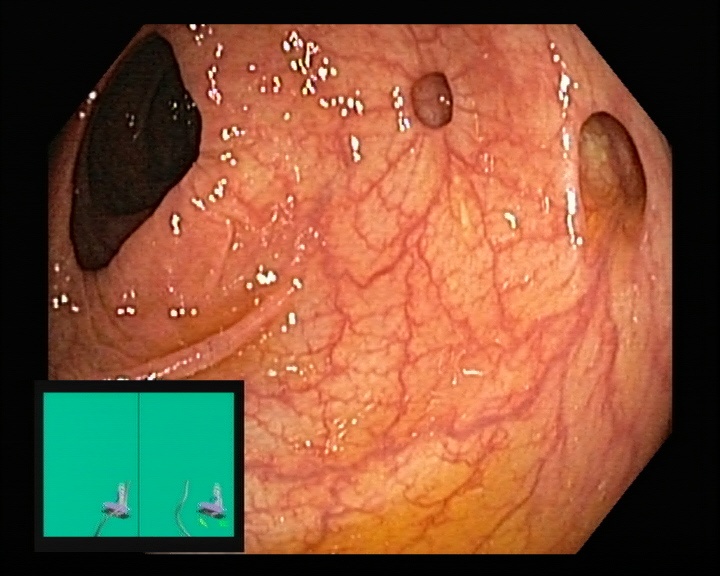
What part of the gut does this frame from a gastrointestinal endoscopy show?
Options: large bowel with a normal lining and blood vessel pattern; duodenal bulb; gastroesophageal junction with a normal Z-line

large bowel with a normal lining and blood vessel pattern